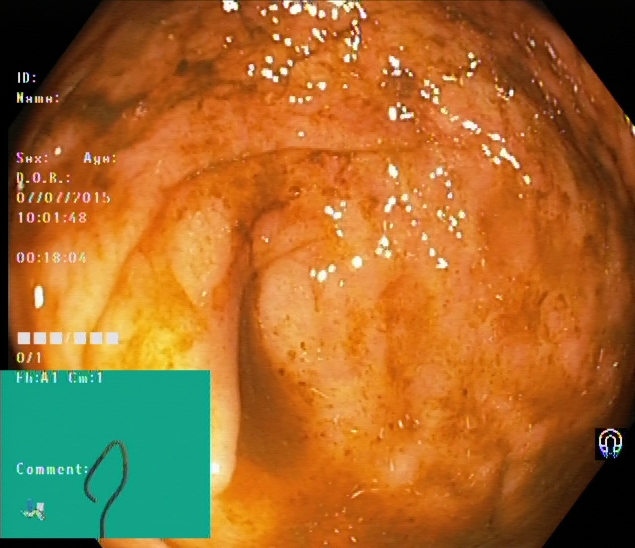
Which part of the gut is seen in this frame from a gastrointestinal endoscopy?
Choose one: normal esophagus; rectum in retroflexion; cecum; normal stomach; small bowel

cecum